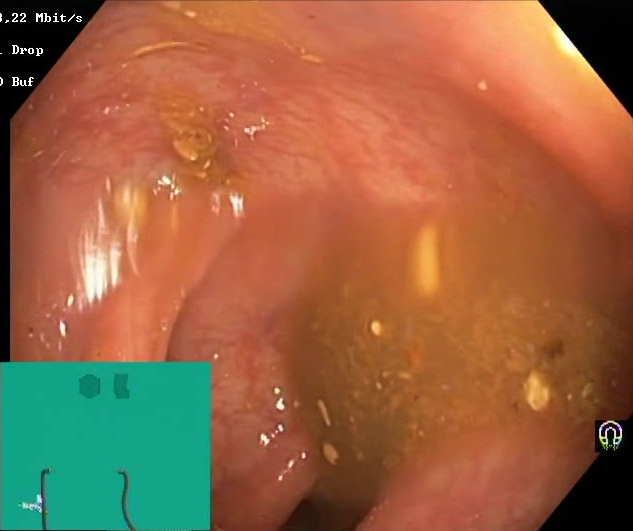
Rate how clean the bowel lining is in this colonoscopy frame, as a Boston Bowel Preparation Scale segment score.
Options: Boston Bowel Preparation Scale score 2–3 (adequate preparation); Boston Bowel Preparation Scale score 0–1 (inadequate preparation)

Boston Bowel Preparation Scale score 0–1 (inadequate preparation)